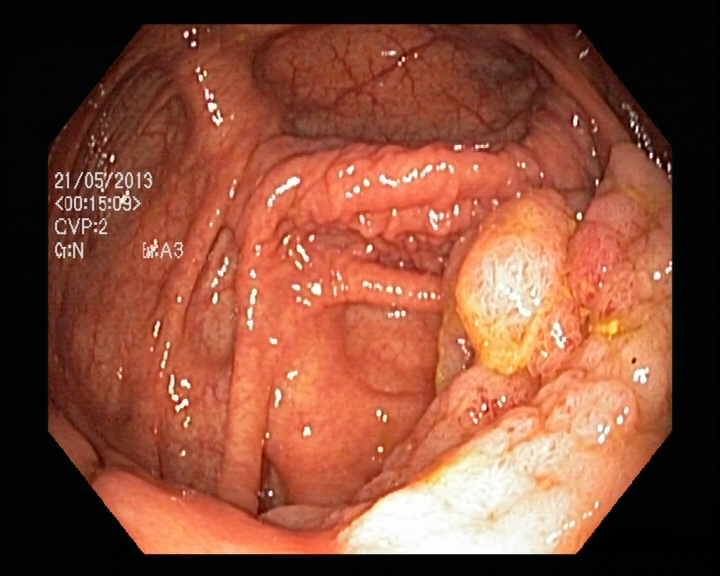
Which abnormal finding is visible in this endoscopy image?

colon polyp